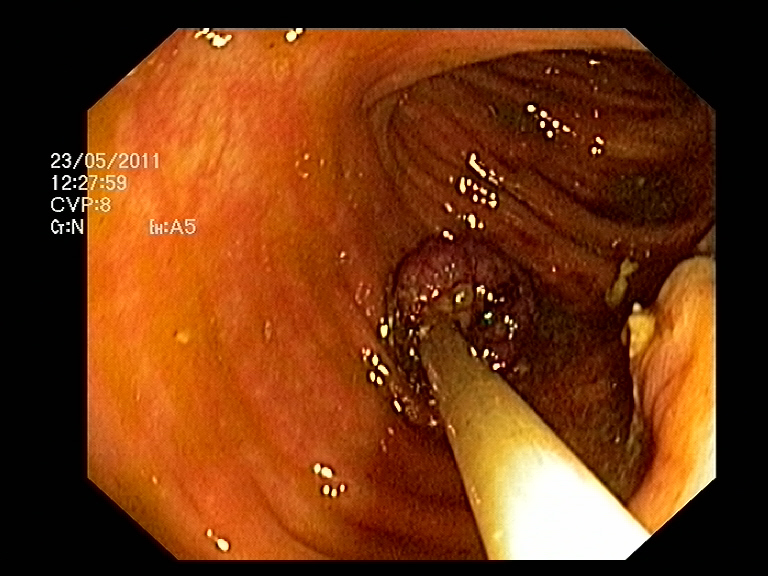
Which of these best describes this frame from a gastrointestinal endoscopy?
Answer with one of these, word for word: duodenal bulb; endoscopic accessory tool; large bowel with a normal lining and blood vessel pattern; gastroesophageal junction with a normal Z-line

endoscopic accessory tool